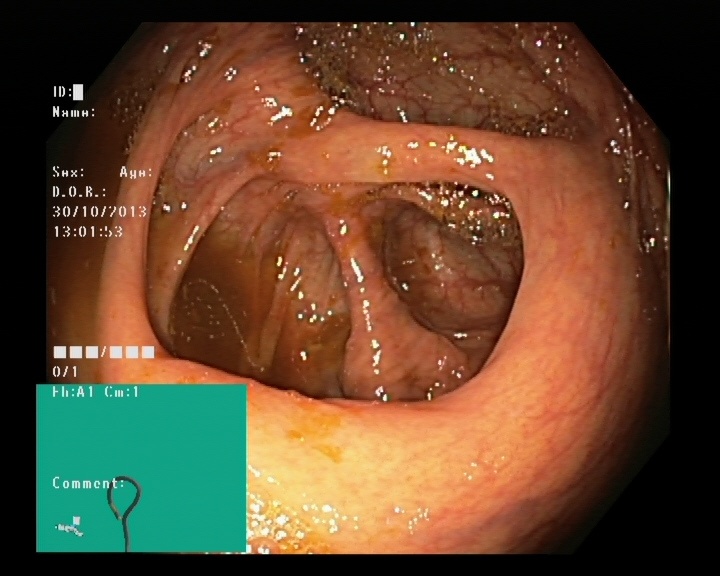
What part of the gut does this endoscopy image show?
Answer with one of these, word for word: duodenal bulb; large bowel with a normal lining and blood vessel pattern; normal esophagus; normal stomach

large bowel with a normal lining and blood vessel pattern